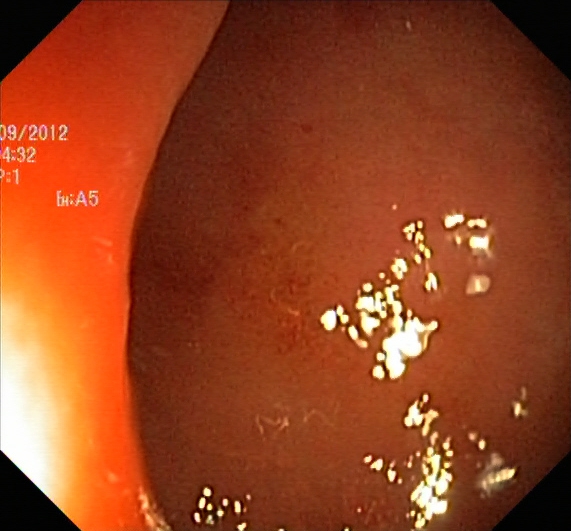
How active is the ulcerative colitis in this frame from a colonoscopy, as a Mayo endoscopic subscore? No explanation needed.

ulcerative colitis, Mayo endoscopic subscore 2